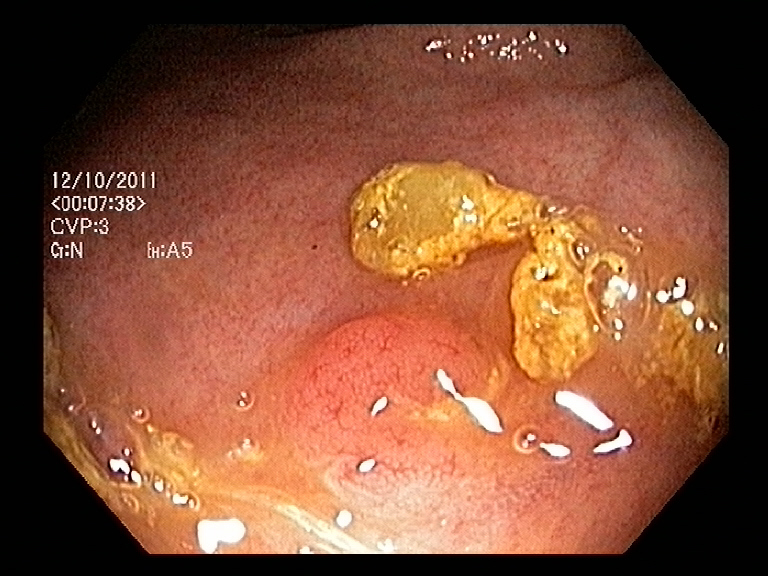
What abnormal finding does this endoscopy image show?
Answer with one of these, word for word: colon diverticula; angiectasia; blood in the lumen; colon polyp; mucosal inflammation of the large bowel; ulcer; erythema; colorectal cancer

colon polyp